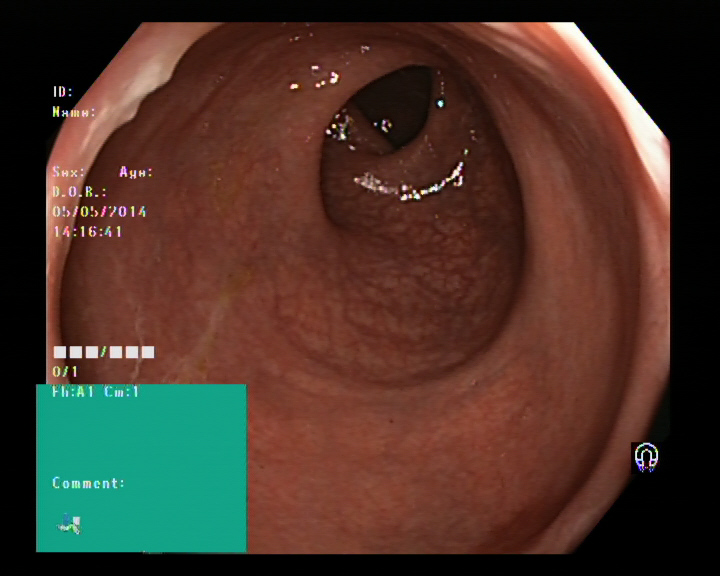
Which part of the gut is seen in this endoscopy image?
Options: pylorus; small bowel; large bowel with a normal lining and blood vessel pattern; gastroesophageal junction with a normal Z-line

large bowel with a normal lining and blood vessel pattern